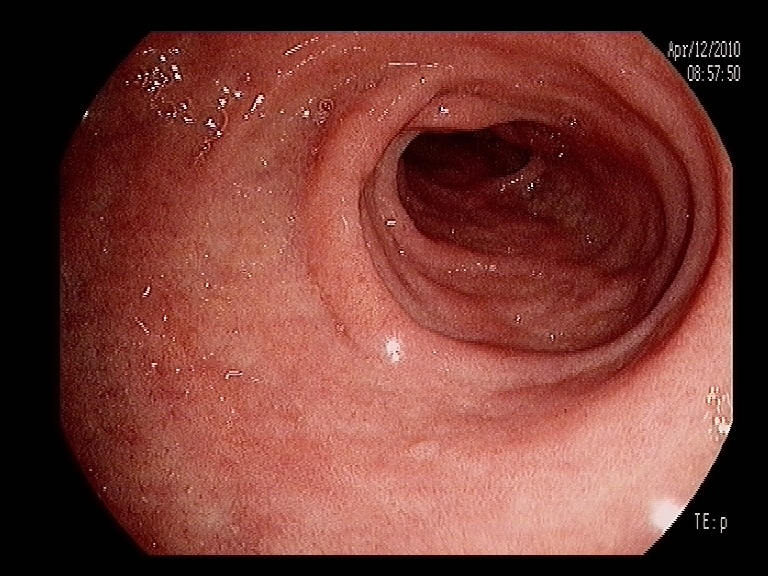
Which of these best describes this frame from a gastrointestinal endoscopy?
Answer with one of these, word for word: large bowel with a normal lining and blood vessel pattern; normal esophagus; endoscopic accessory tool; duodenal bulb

duodenal bulb